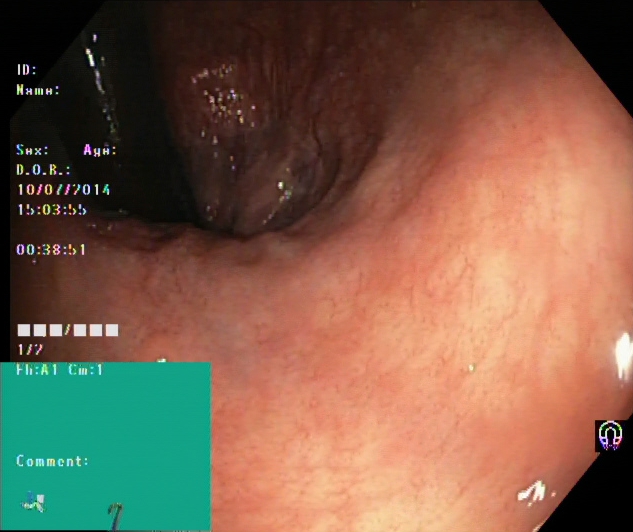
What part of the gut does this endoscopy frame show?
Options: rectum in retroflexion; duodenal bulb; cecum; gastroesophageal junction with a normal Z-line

rectum in retroflexion